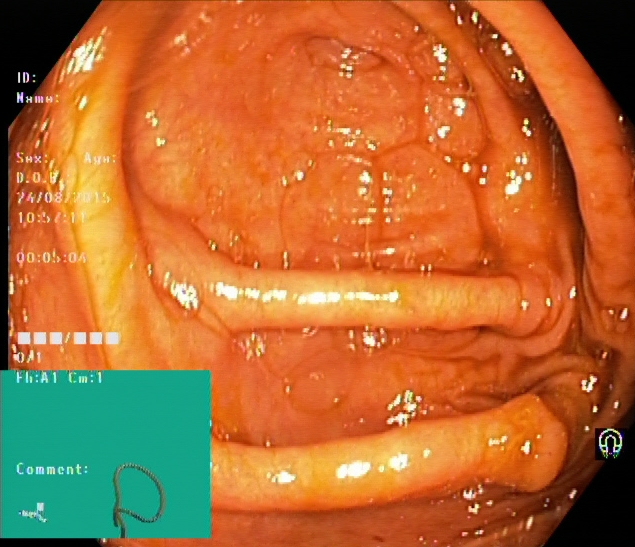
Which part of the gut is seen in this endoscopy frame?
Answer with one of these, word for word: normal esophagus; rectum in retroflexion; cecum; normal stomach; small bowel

cecum